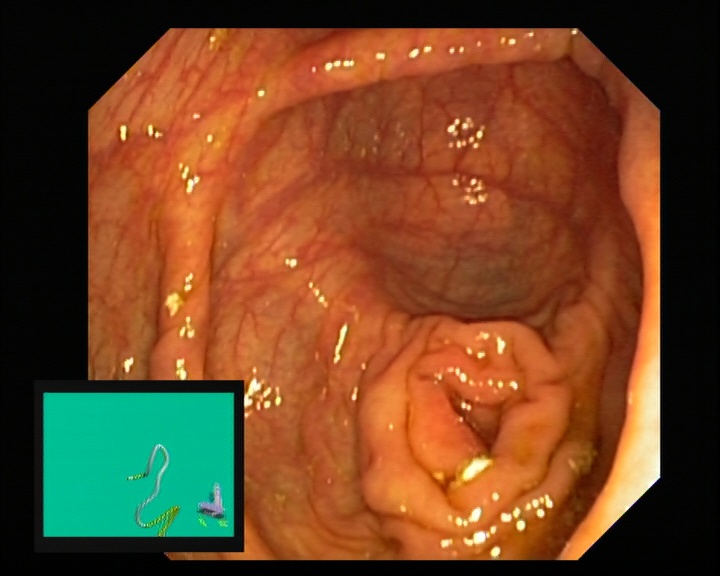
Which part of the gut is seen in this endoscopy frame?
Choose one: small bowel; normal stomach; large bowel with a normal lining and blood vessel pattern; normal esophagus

large bowel with a normal lining and blood vessel pattern